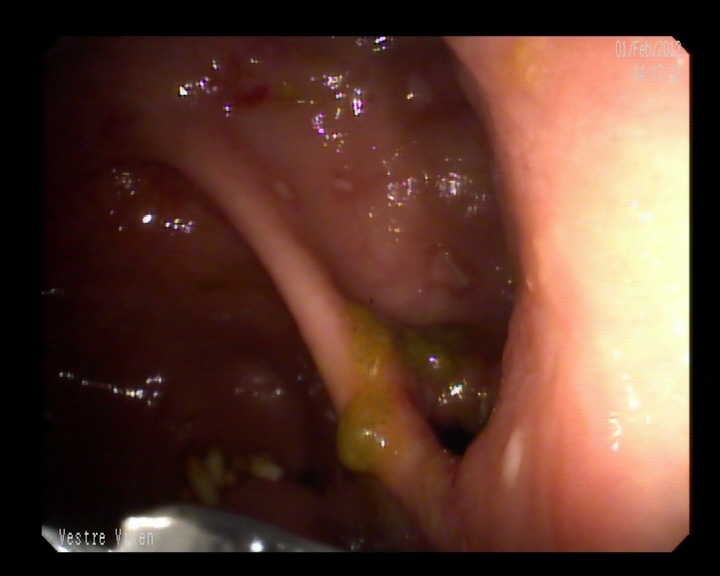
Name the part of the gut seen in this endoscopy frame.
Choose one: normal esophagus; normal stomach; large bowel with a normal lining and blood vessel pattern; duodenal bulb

large bowel with a normal lining and blood vessel pattern